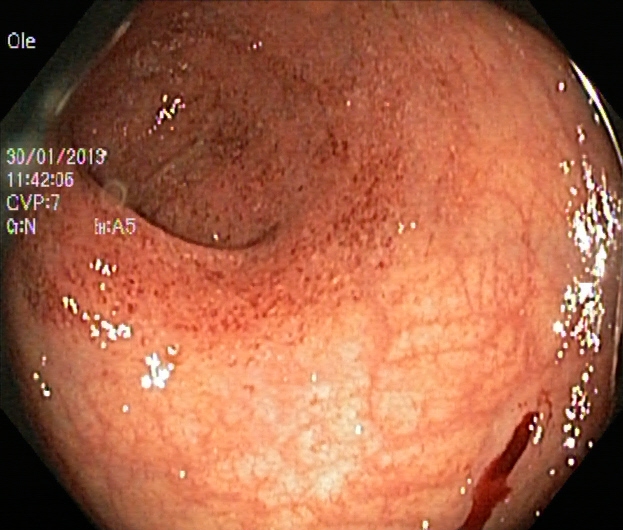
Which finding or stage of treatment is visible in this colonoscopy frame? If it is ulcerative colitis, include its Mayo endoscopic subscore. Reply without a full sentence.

ulcerative colitis, Mayo endoscopic subscore 1